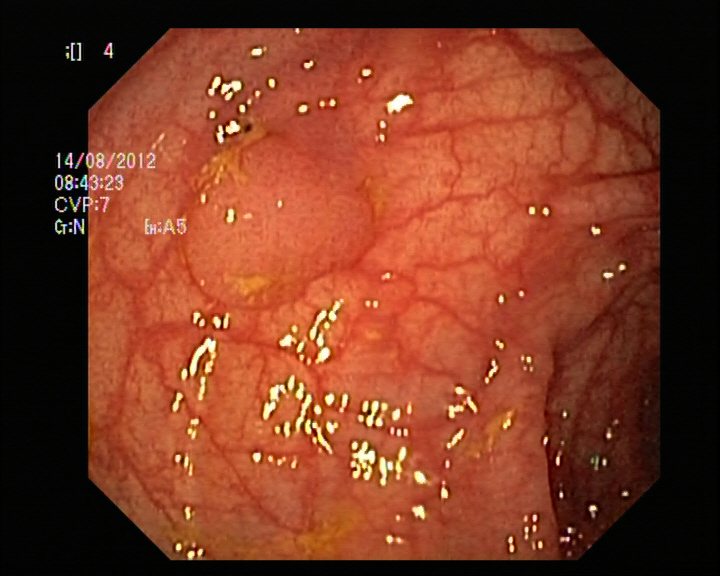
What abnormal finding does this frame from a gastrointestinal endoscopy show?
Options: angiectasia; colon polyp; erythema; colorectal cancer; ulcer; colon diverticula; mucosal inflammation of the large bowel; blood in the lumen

colon polyp